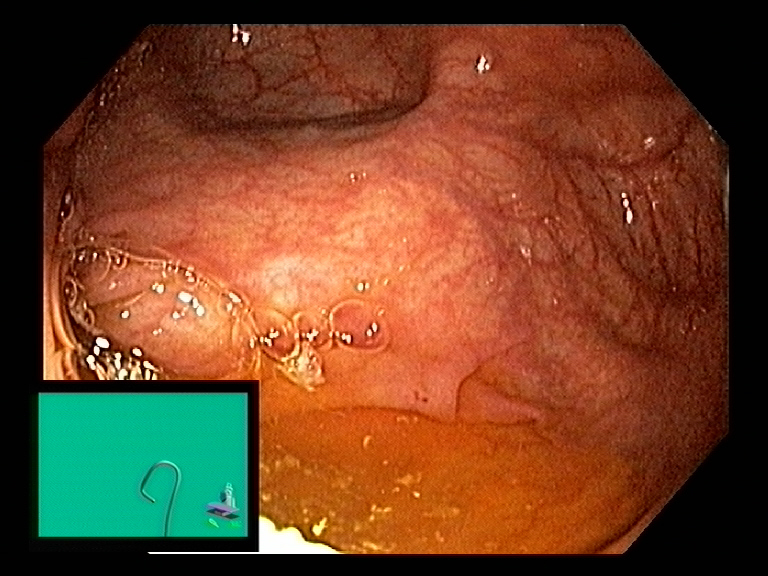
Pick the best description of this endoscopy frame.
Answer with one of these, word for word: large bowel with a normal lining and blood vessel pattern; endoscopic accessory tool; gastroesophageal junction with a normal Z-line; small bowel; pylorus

large bowel with a normal lining and blood vessel pattern